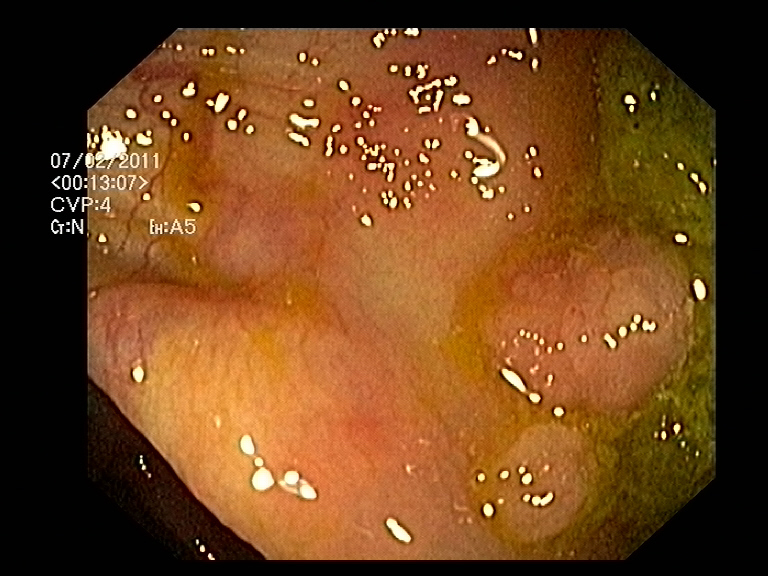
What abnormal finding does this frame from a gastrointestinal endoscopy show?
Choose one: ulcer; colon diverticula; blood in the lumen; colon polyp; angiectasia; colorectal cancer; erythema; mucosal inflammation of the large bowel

colon polyp